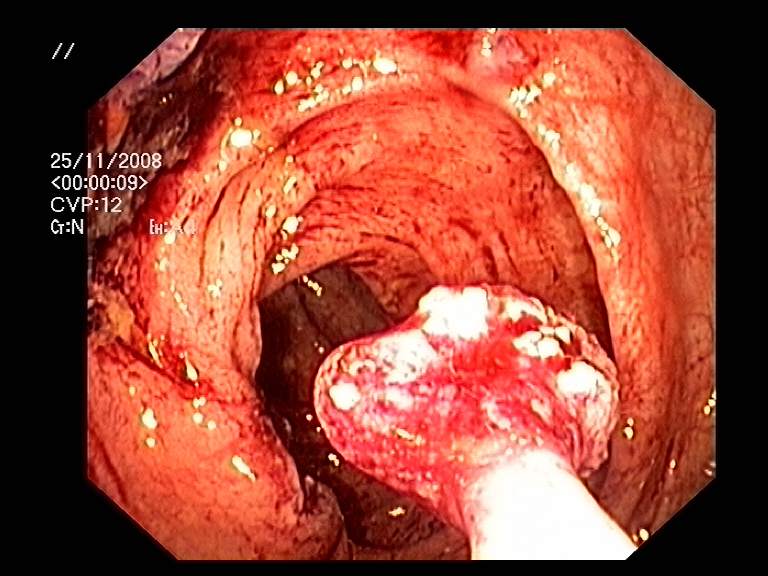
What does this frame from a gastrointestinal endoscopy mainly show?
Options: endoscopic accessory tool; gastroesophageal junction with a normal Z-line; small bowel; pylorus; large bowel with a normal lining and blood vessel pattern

endoscopic accessory tool